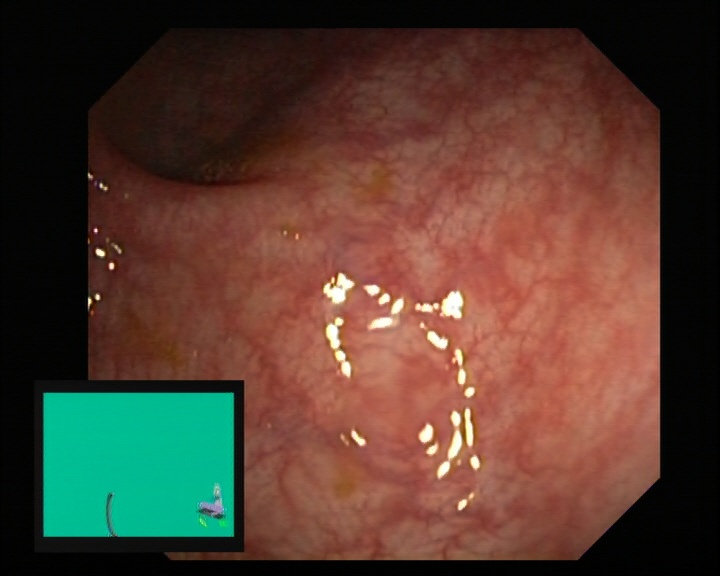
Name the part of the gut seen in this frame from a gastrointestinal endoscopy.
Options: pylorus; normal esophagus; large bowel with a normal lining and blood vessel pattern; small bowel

large bowel with a normal lining and blood vessel pattern